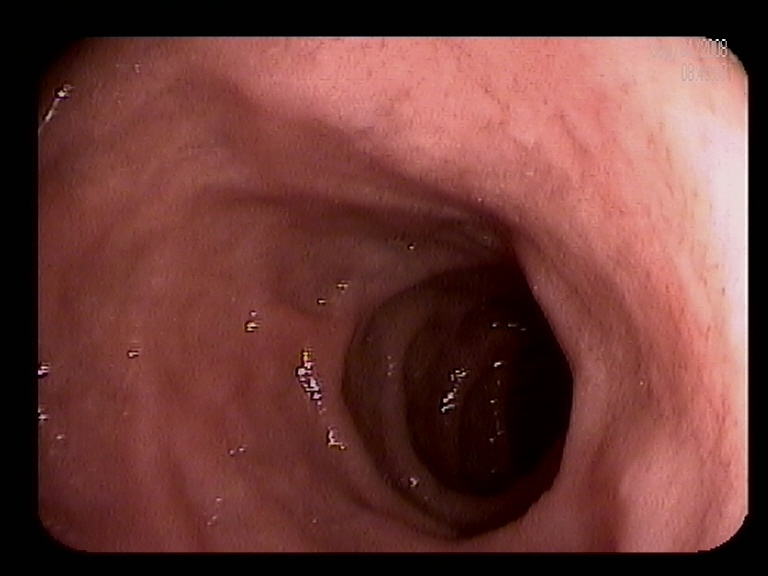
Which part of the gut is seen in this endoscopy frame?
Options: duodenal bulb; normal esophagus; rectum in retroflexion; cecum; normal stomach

duodenal bulb